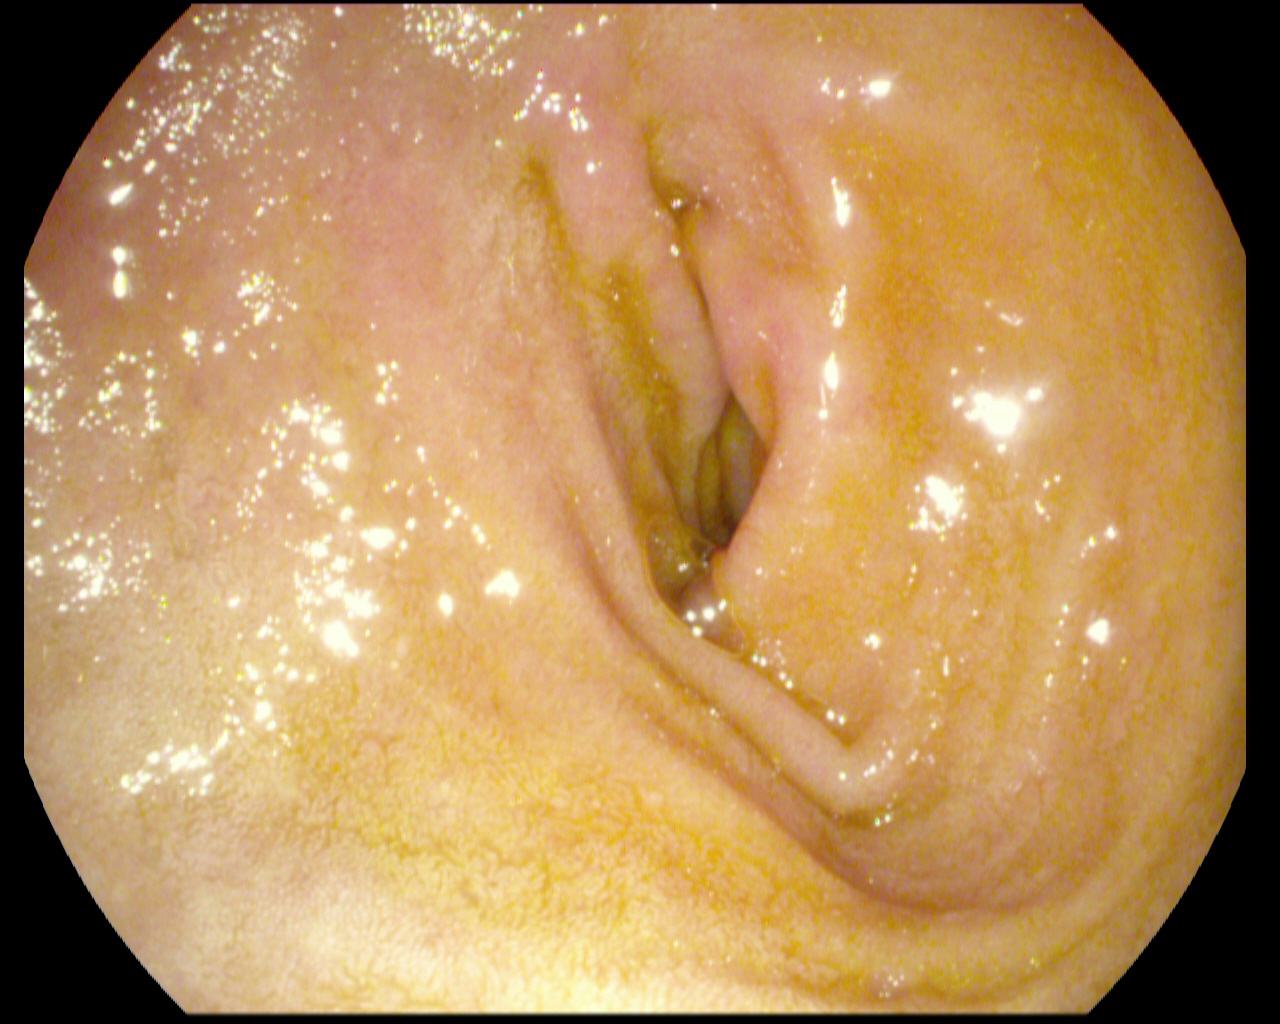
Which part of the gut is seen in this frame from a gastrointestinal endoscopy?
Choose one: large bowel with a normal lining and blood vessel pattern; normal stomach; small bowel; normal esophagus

small bowel